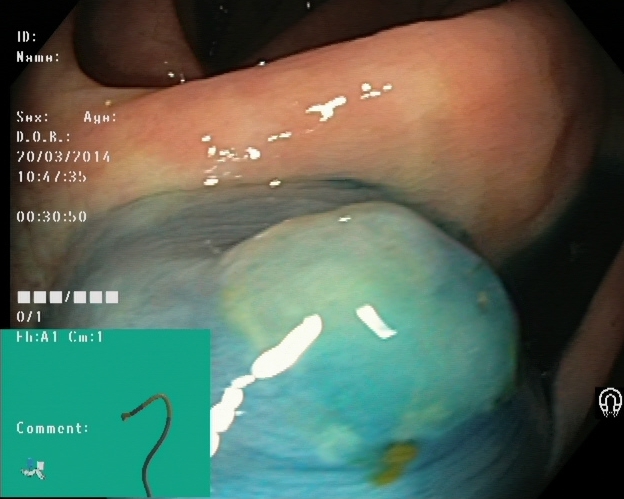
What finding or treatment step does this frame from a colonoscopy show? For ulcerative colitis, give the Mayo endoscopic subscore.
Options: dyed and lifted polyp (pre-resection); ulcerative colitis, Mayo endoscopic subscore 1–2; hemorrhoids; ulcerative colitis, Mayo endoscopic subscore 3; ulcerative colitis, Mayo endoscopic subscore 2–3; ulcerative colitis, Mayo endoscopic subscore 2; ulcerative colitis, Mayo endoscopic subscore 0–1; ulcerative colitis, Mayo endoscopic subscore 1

dyed and lifted polyp (pre-resection)